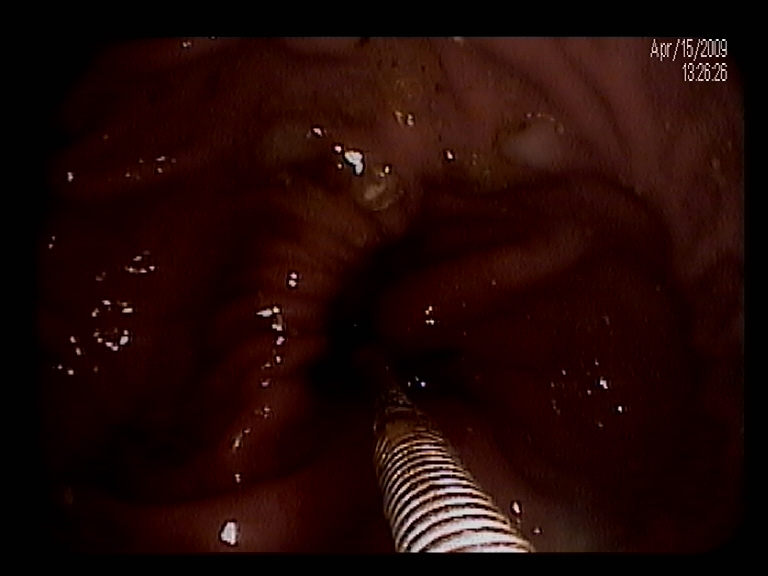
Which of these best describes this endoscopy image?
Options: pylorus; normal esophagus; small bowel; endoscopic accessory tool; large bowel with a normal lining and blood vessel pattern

endoscopic accessory tool